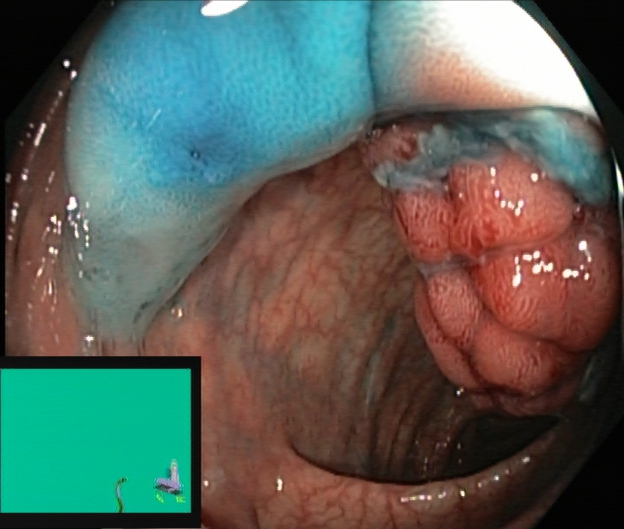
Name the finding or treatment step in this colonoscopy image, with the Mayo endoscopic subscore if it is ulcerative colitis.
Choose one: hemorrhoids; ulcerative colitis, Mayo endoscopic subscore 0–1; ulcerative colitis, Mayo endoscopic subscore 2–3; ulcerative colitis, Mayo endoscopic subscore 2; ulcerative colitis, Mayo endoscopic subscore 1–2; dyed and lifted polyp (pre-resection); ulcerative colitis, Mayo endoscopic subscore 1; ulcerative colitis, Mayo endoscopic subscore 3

dyed and lifted polyp (pre-resection)